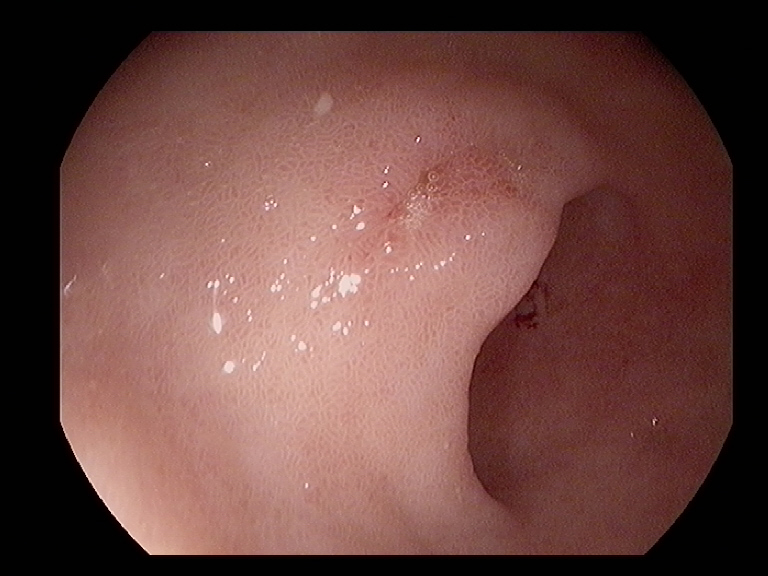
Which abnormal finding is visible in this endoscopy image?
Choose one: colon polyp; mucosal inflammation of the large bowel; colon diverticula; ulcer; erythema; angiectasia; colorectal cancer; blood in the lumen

ulcer